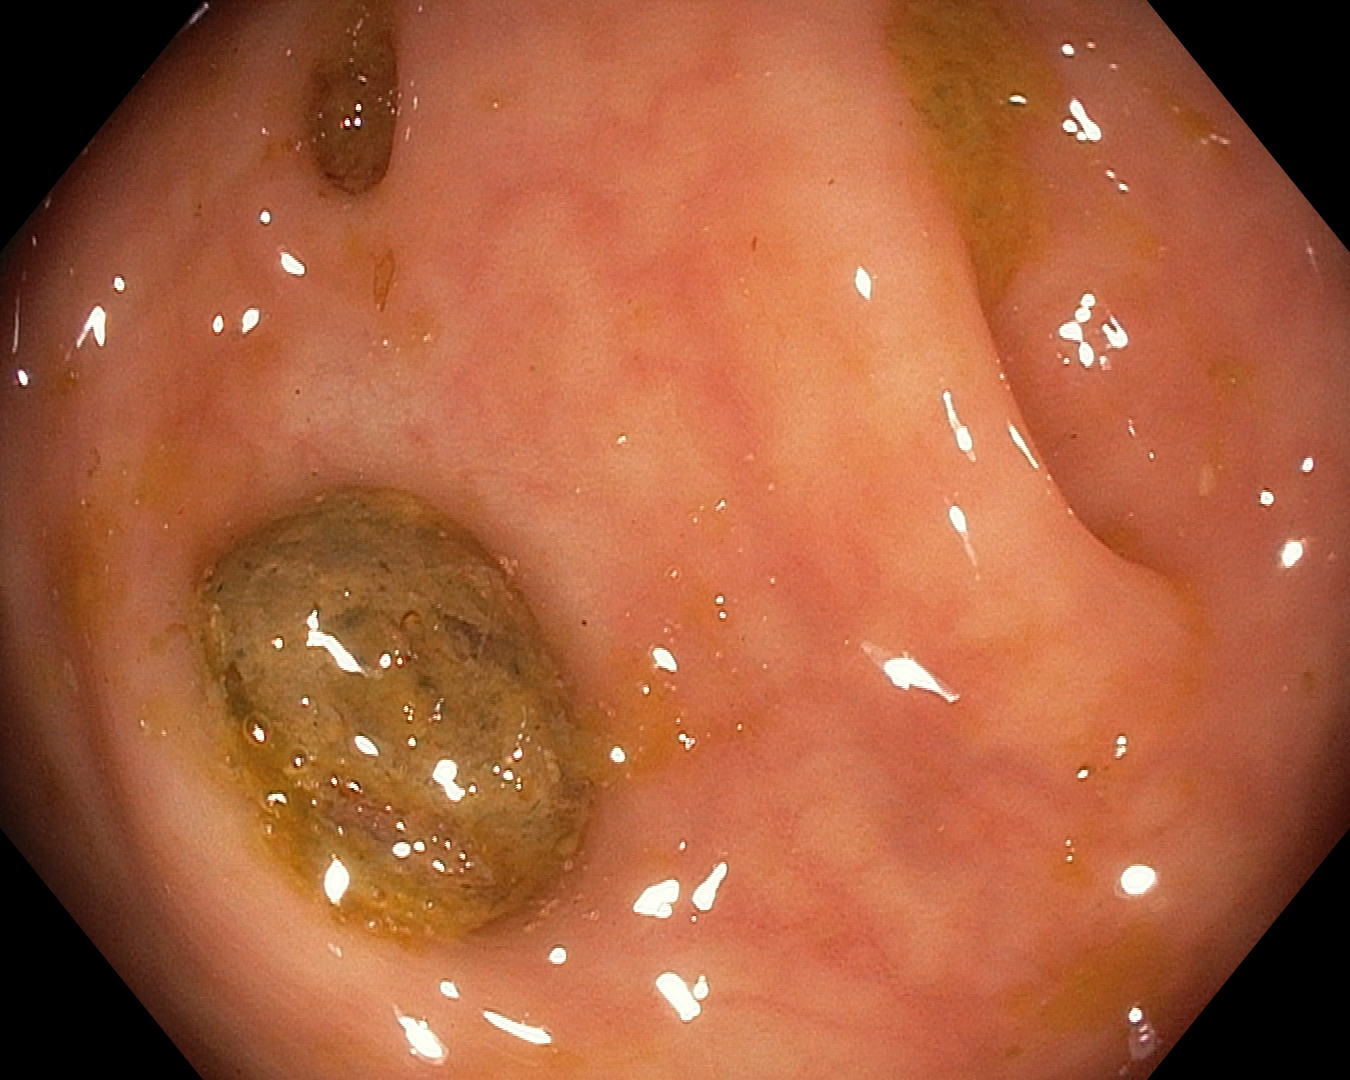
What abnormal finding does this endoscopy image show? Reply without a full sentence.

colon diverticula